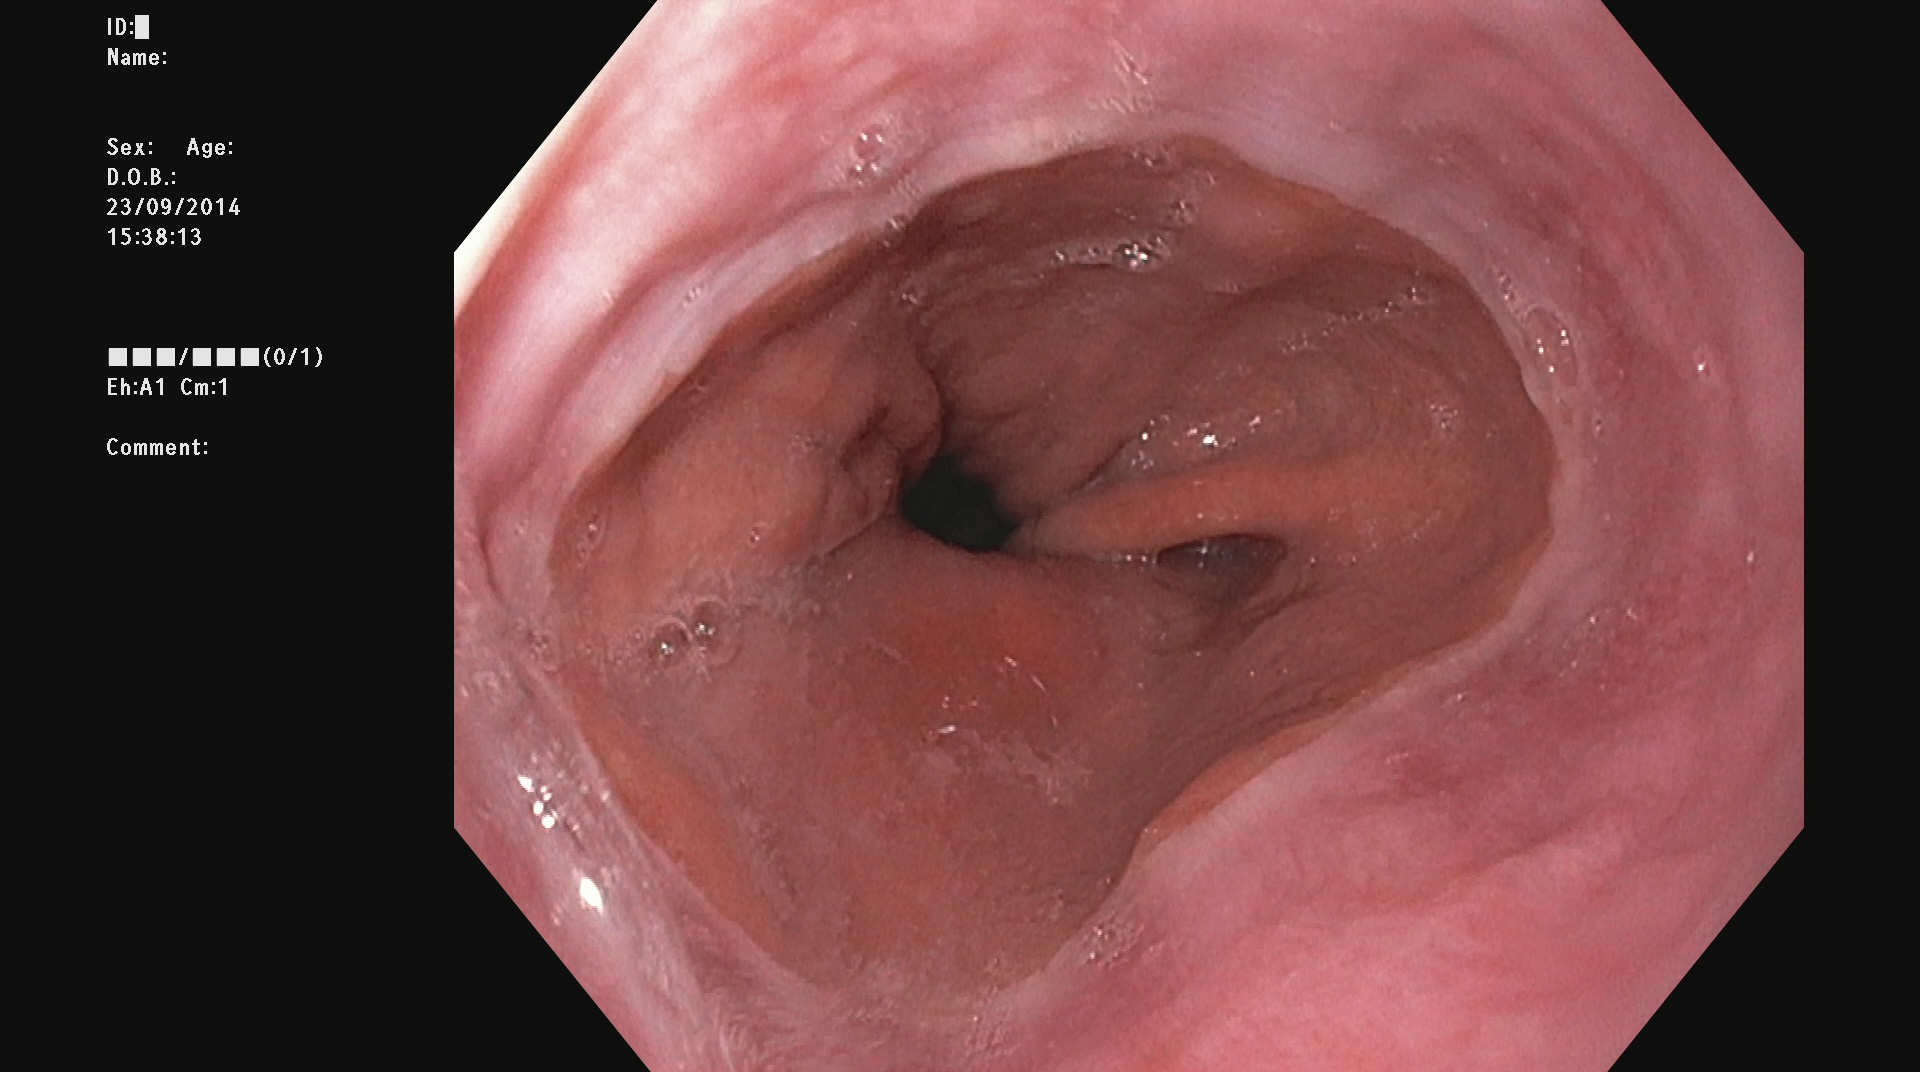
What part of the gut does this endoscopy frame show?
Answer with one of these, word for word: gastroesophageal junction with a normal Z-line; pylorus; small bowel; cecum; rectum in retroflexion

gastroesophageal junction with a normal Z-line